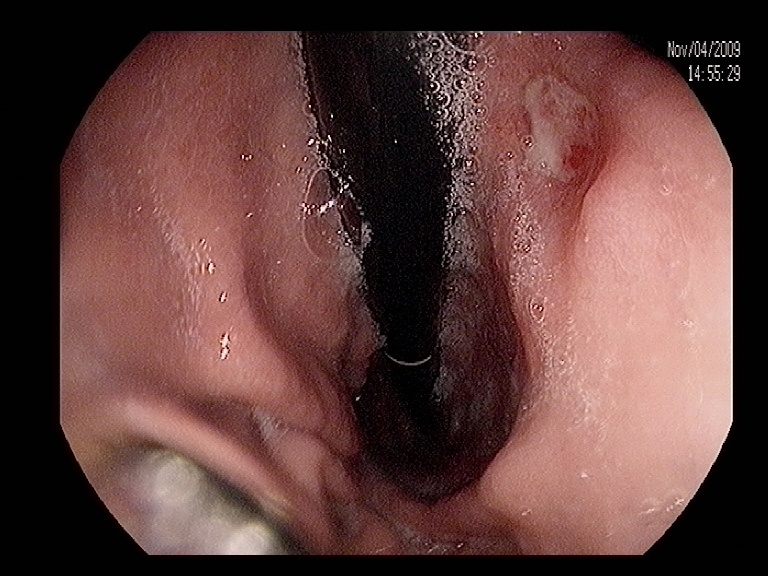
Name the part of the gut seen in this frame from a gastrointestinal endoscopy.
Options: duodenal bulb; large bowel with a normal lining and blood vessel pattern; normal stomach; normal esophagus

normal stomach